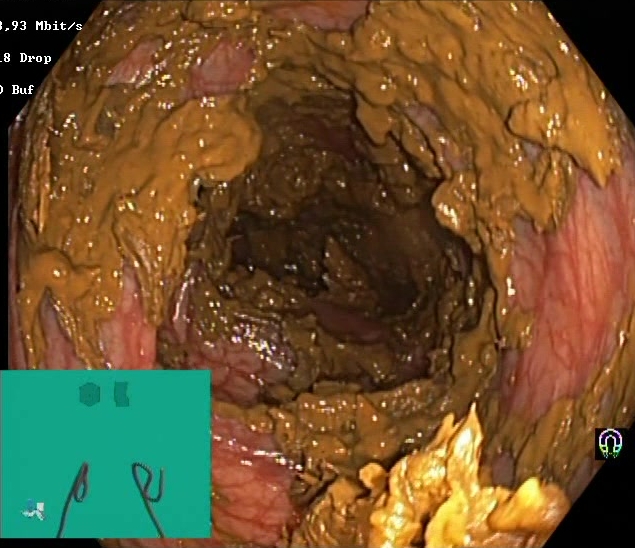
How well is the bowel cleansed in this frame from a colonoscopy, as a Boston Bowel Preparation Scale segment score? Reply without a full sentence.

Boston Bowel Preparation Scale score 0–1 (inadequate preparation)